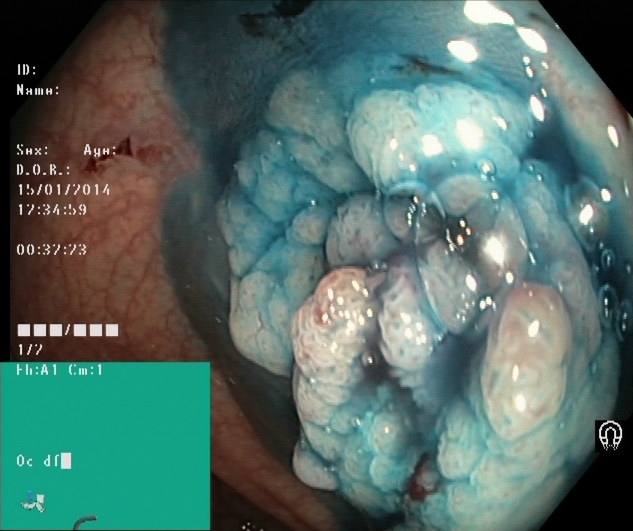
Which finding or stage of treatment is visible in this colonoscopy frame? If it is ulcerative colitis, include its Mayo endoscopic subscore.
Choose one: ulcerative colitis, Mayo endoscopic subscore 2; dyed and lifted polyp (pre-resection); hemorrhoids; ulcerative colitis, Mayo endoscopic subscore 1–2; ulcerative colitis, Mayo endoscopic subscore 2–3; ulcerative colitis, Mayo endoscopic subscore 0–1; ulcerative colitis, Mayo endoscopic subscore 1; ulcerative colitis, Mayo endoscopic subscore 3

dyed and lifted polyp (pre-resection)